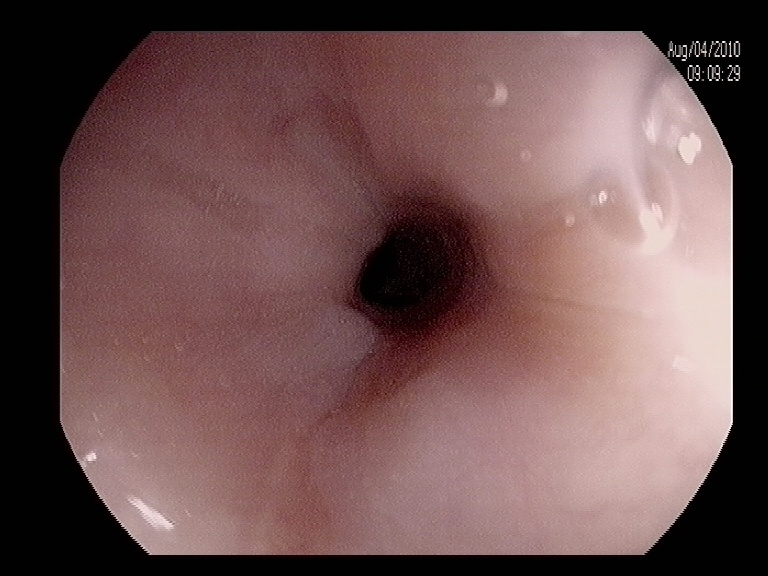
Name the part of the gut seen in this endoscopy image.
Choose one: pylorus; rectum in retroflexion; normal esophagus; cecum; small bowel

normal esophagus